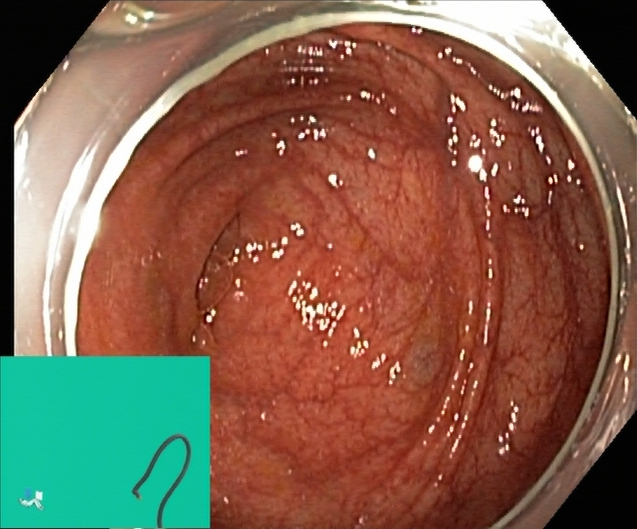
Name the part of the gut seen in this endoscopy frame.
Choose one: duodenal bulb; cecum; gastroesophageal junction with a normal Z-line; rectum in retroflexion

cecum